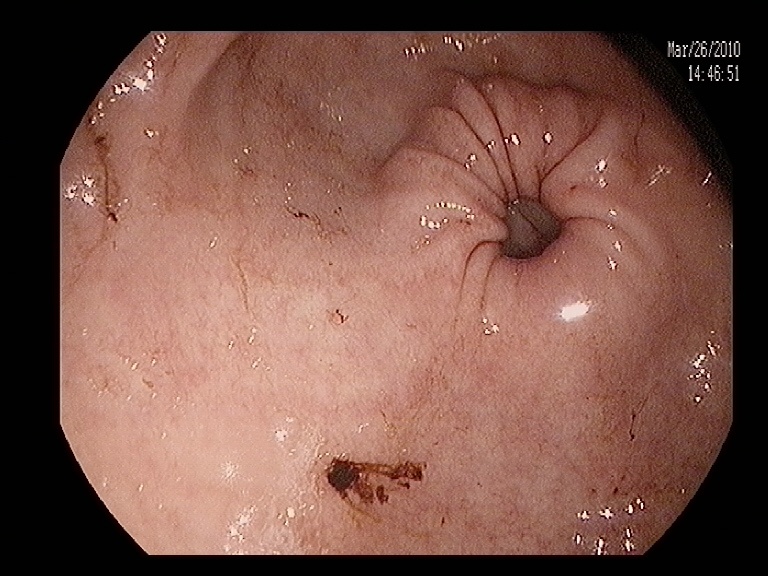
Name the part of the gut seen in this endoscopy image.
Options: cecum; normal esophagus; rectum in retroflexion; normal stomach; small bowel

normal stomach